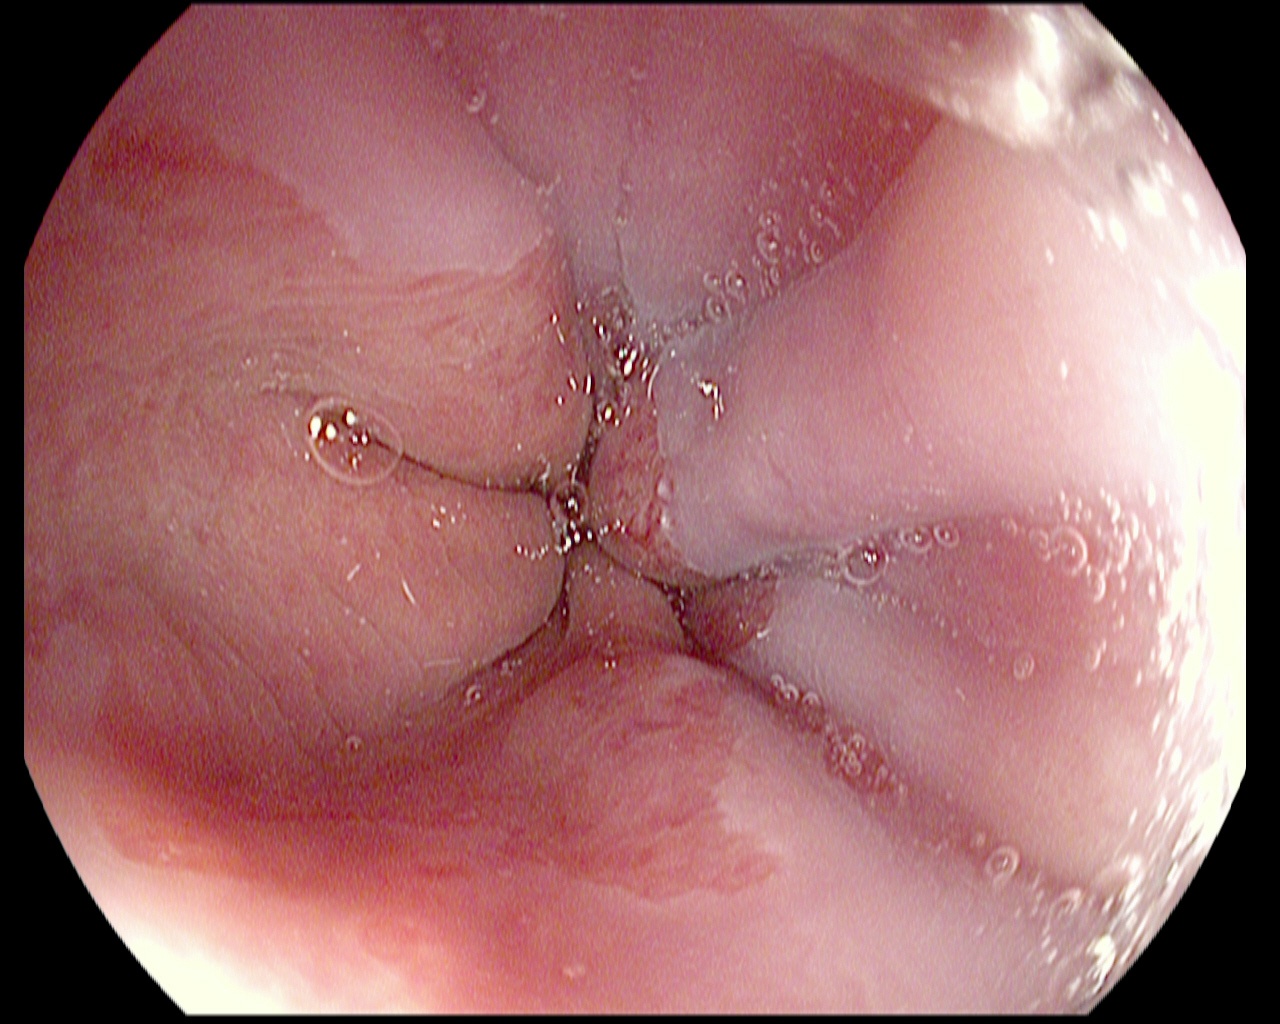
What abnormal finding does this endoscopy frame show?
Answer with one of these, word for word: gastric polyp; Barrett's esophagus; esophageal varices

Barrett's esophagus